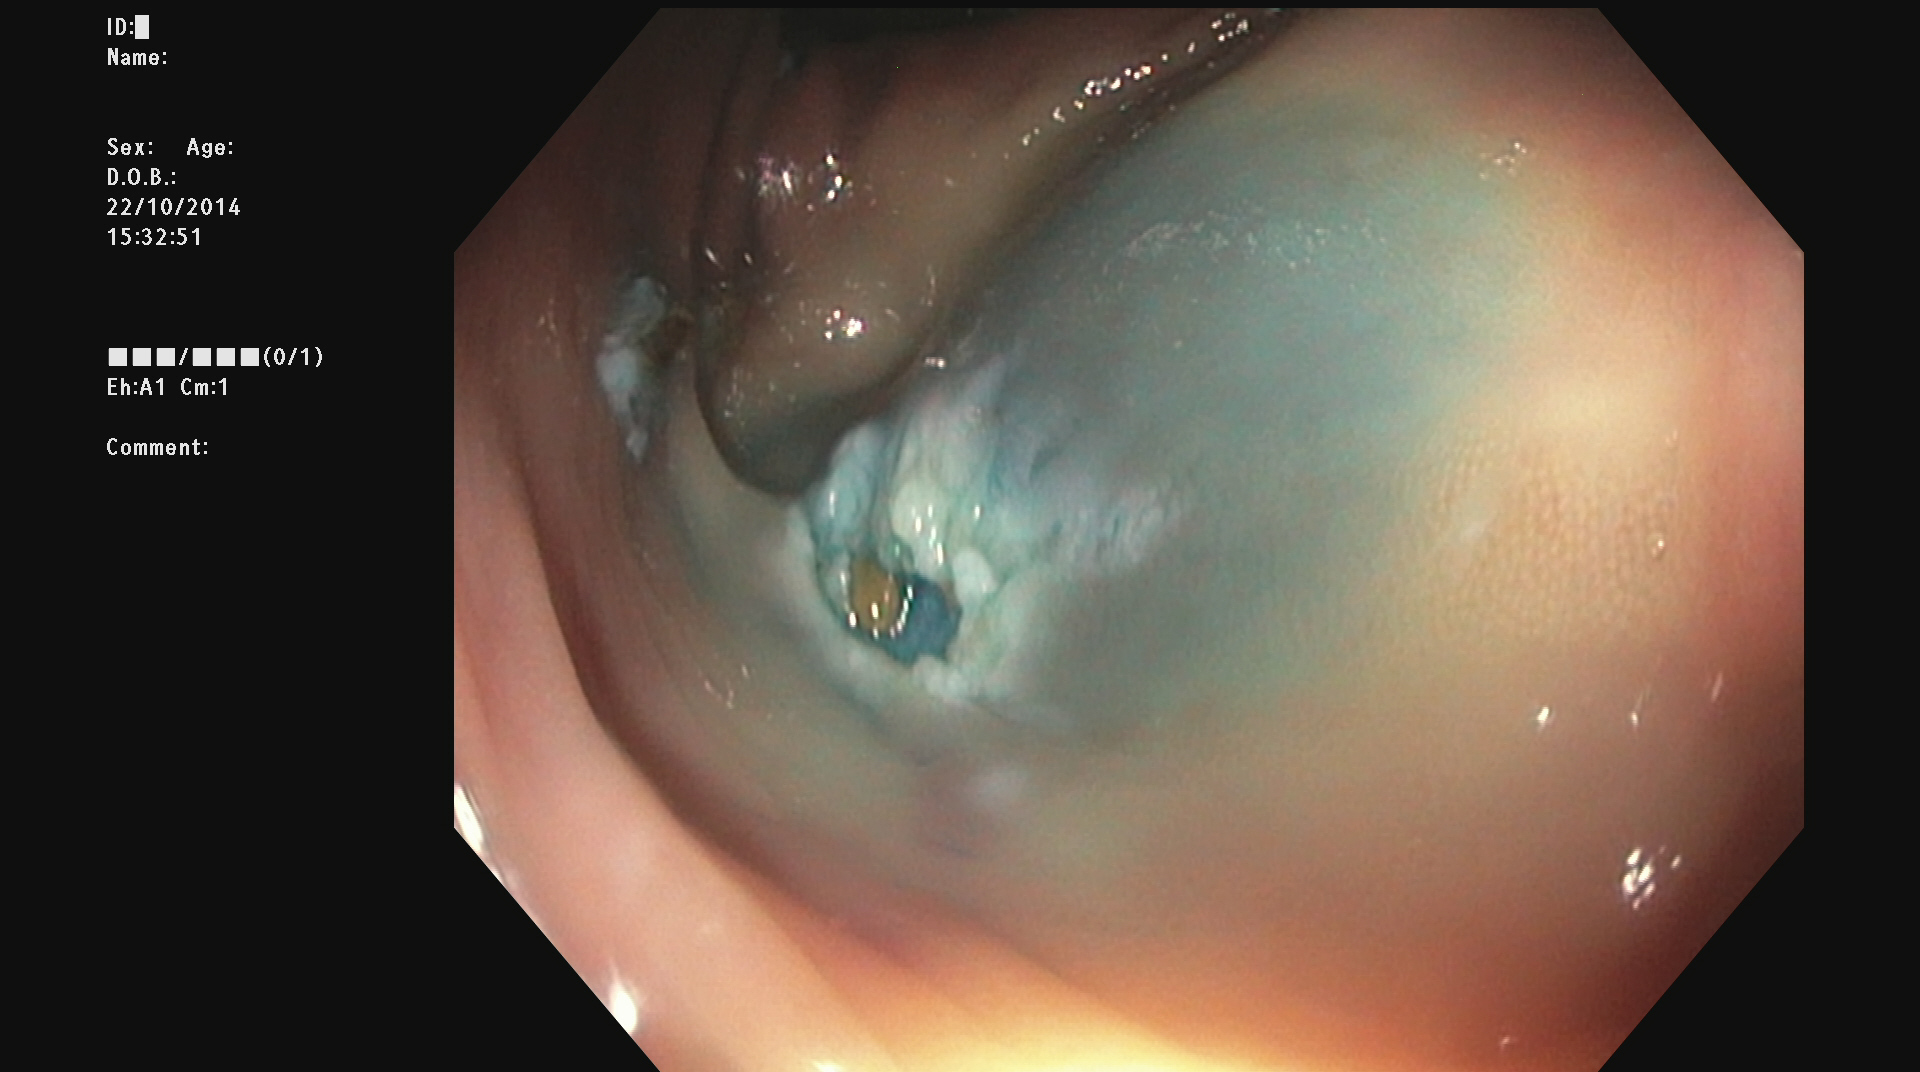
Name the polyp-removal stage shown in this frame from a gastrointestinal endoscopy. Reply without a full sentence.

dyed resection margin (post-polypectomy)